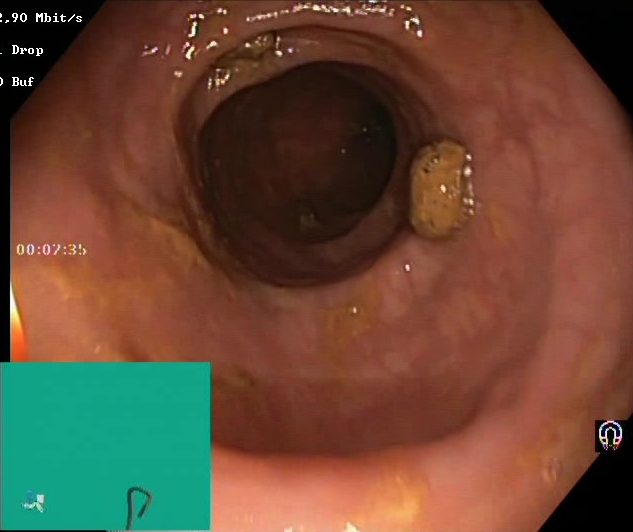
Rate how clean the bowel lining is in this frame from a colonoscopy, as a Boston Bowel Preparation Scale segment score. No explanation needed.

Boston Bowel Preparation Scale score 2–3 (adequate preparation)